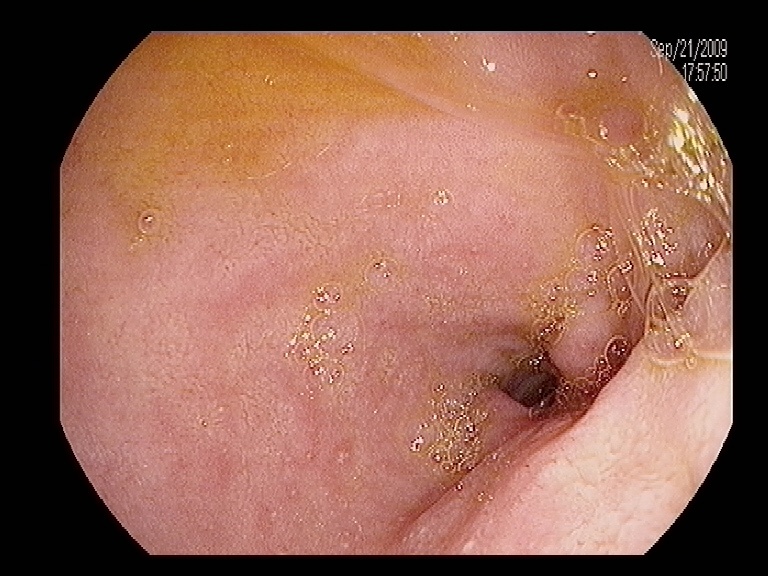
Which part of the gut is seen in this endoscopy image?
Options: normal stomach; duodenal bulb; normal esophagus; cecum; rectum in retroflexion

duodenal bulb